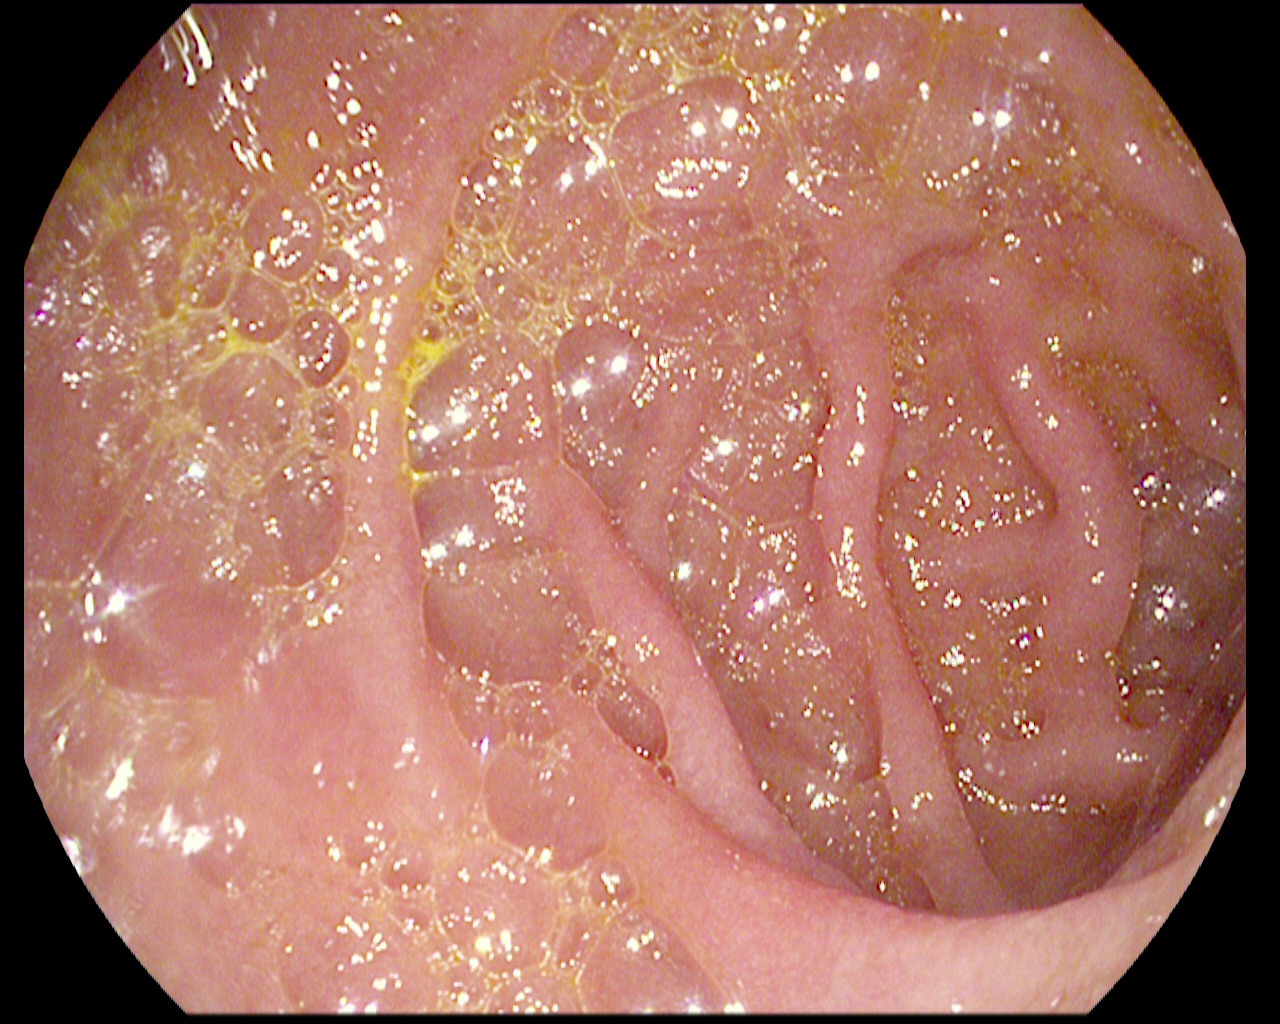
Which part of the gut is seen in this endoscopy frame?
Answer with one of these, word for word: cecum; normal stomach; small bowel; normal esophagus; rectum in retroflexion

small bowel